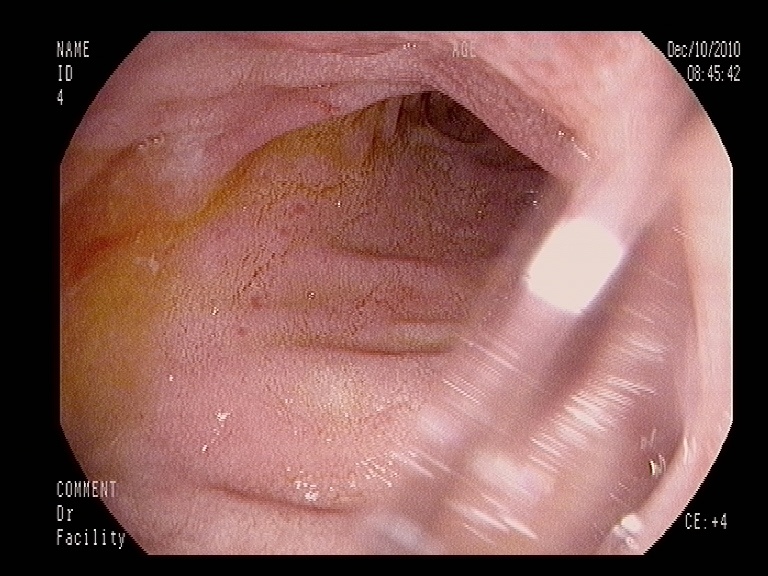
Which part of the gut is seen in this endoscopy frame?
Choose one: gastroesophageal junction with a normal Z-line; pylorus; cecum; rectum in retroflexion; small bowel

small bowel